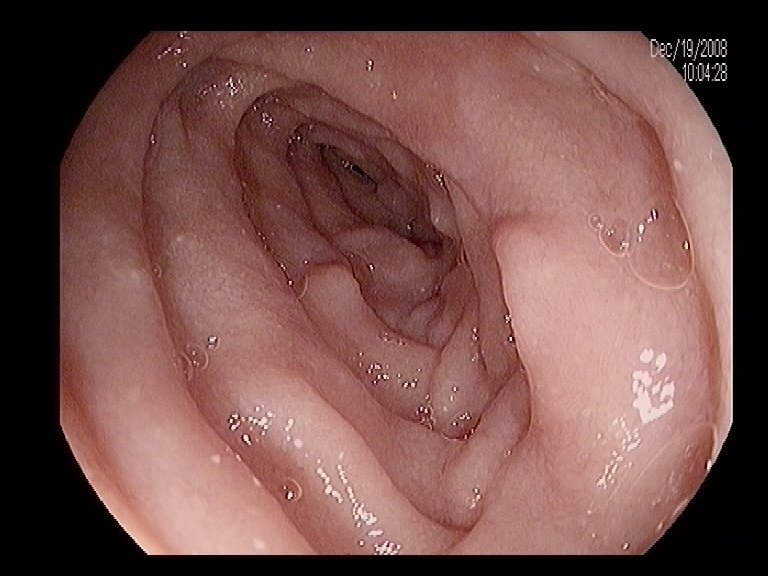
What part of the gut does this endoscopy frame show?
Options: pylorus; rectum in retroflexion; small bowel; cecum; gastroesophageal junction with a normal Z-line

small bowel